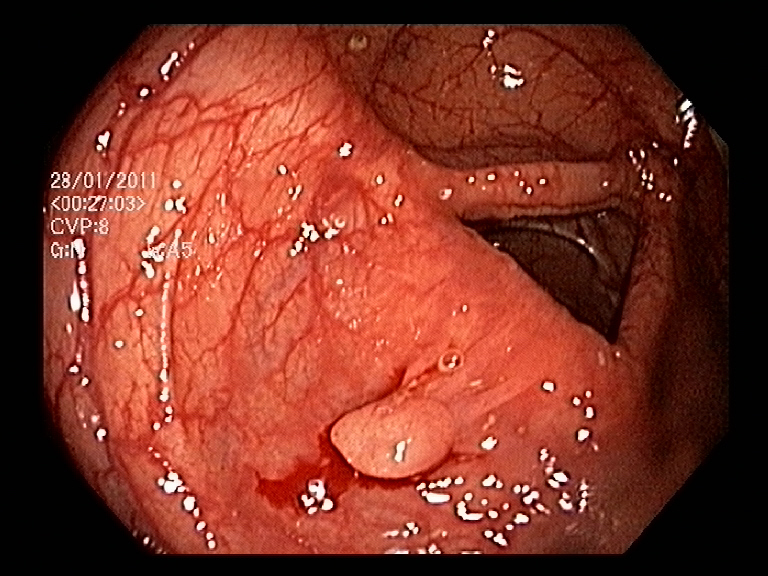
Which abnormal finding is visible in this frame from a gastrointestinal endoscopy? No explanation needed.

colon polyp